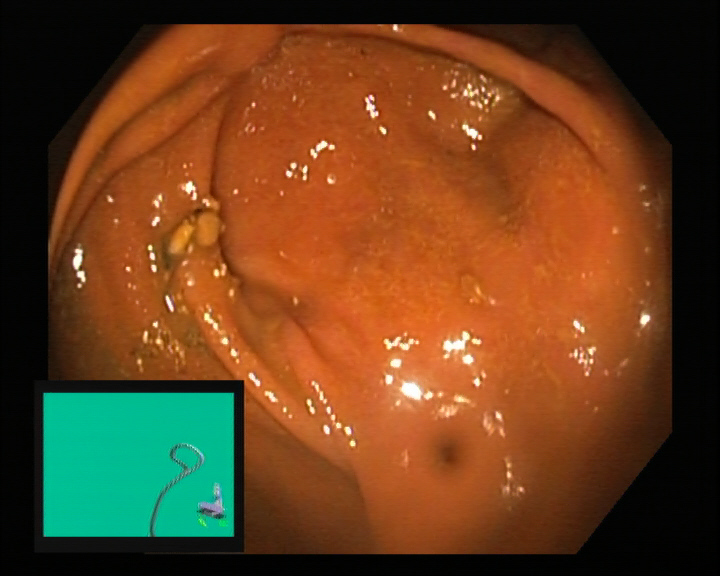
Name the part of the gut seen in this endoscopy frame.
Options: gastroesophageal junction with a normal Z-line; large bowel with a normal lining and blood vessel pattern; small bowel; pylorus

large bowel with a normal lining and blood vessel pattern